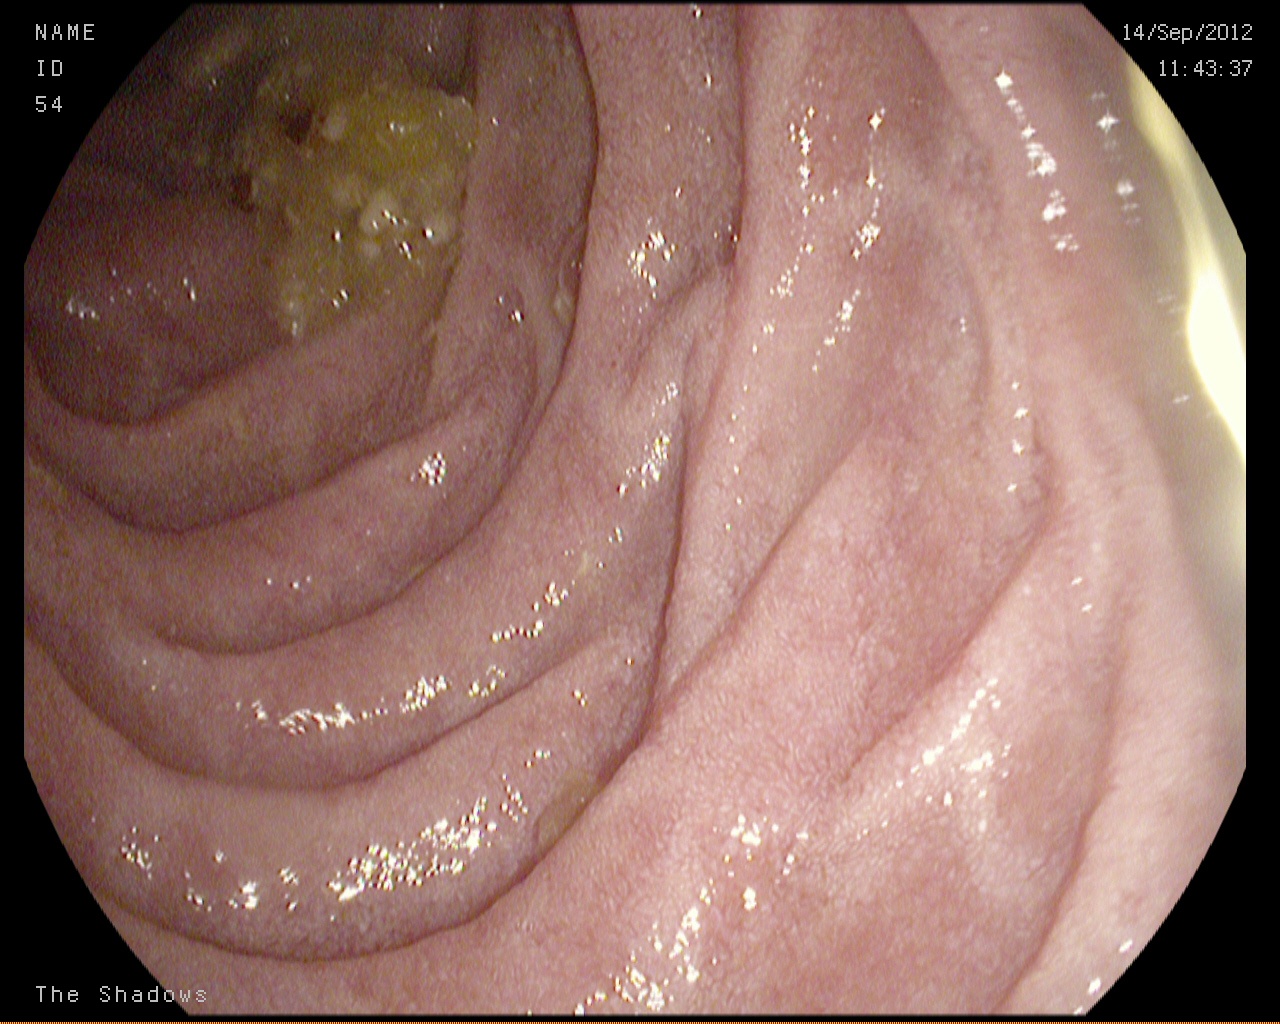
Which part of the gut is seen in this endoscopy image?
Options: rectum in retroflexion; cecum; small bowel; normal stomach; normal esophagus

small bowel